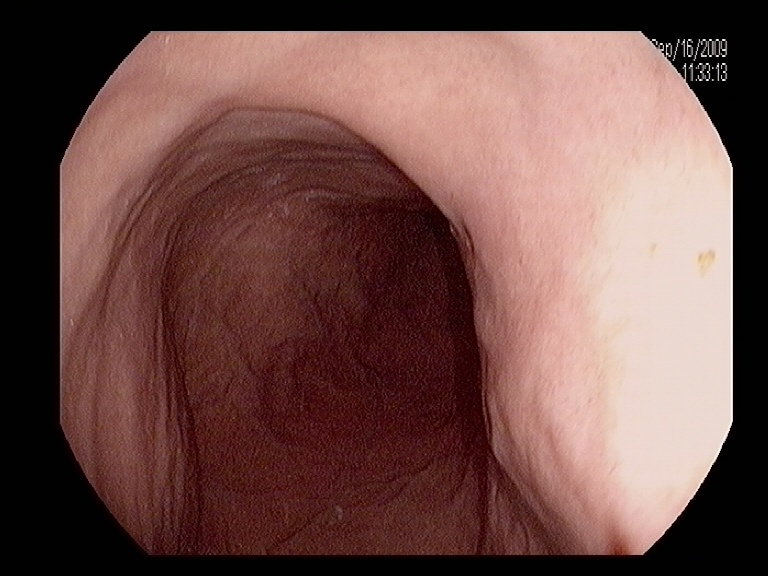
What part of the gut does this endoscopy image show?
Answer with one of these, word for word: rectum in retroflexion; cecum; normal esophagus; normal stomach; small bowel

normal stomach